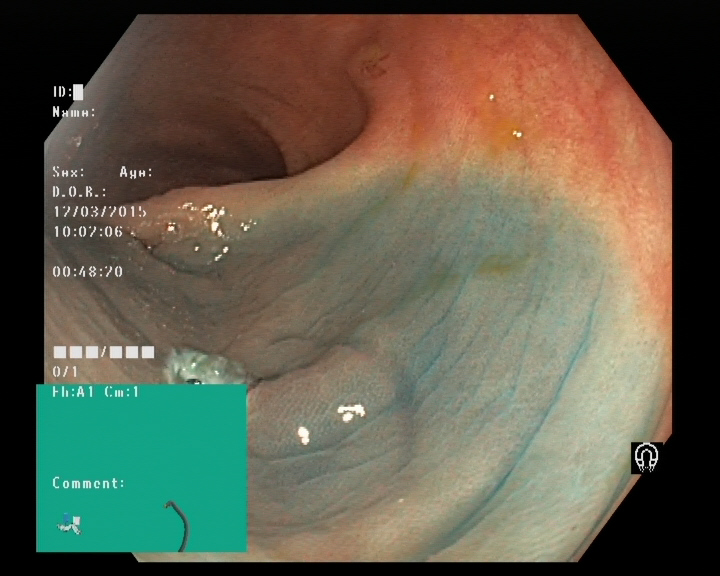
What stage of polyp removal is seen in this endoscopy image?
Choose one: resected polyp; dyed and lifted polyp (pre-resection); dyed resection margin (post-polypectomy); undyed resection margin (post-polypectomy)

dyed resection margin (post-polypectomy)